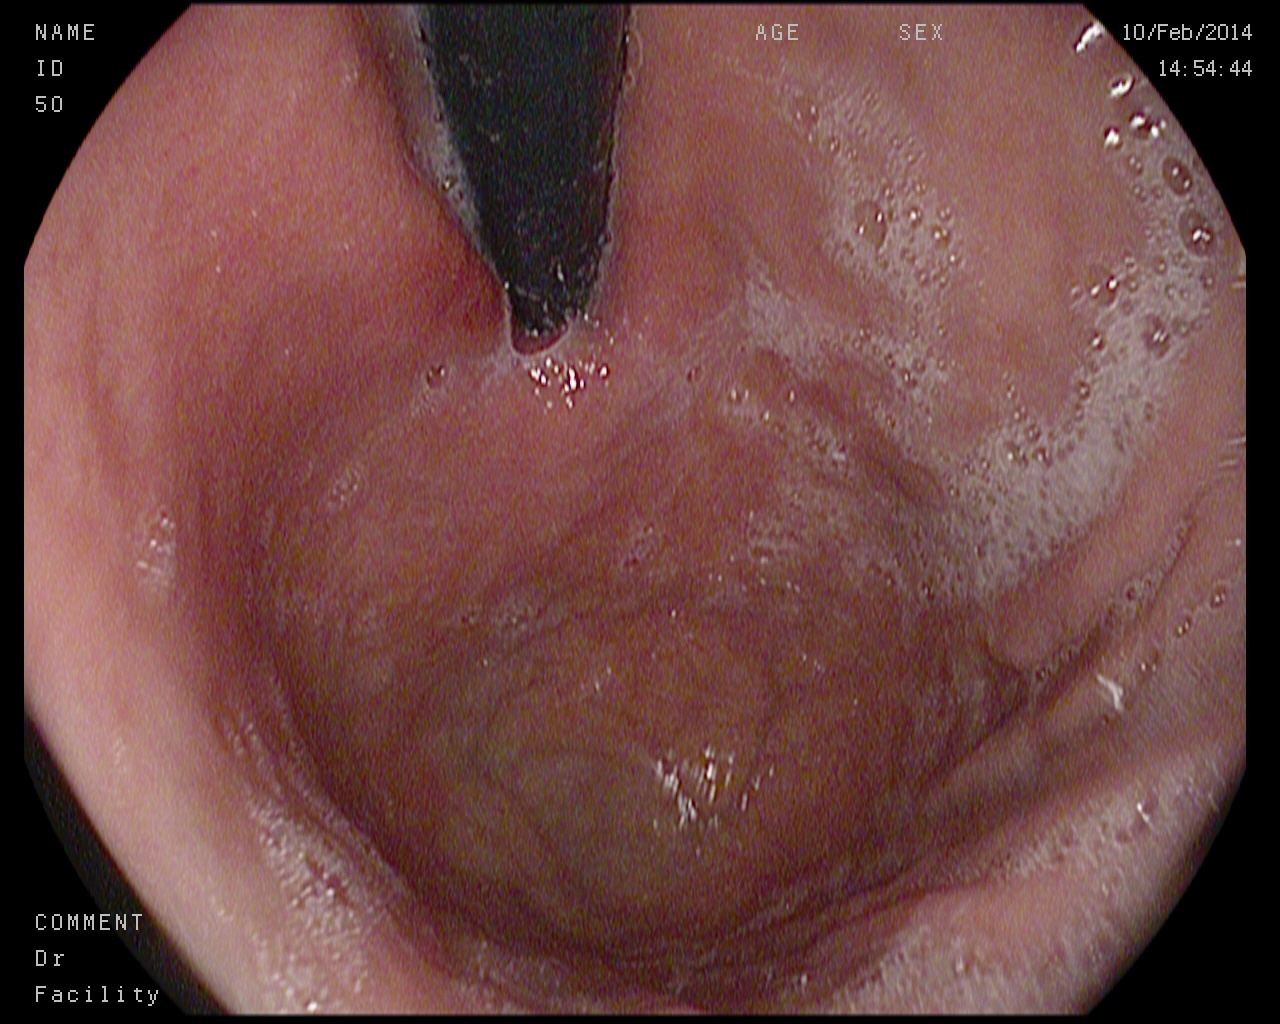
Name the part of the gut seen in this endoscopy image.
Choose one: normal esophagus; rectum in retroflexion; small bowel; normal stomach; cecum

normal stomach